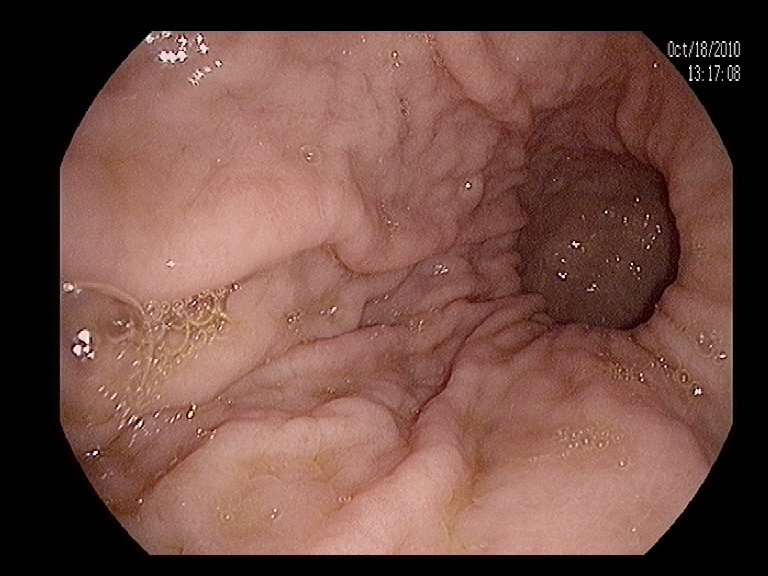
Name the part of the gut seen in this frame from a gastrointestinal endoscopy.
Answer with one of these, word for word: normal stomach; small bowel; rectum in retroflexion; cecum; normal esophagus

normal stomach